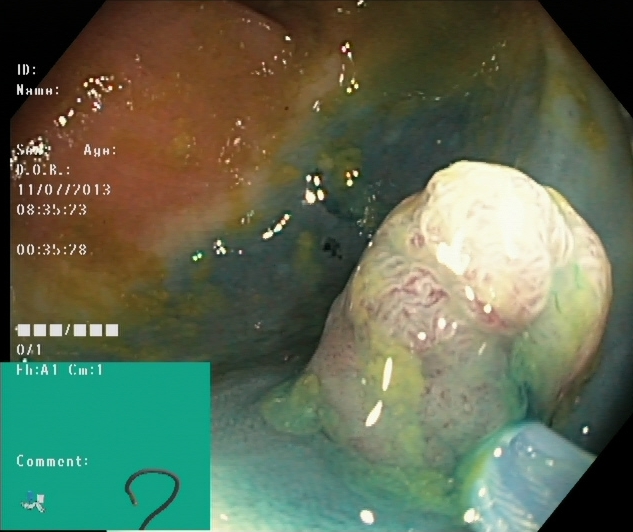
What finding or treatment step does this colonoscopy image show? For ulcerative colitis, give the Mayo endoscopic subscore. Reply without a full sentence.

dyed and lifted polyp (pre-resection)